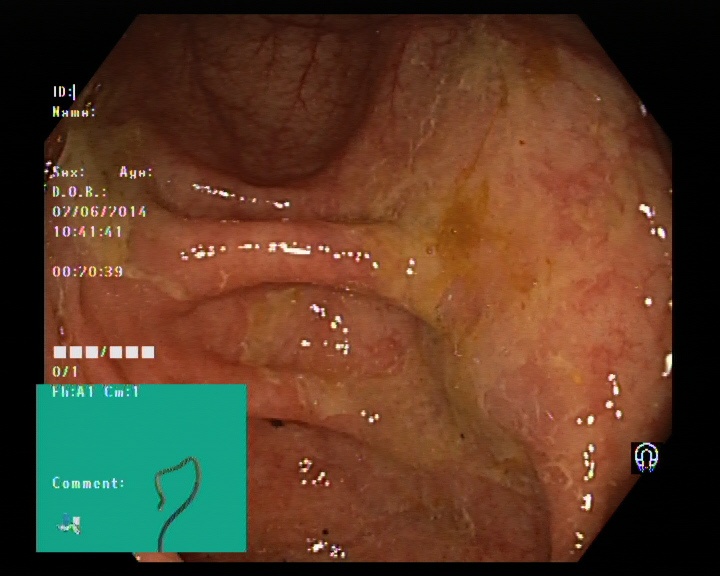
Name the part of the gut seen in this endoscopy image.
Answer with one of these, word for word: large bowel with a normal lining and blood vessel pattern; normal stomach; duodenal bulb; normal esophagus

large bowel with a normal lining and blood vessel pattern